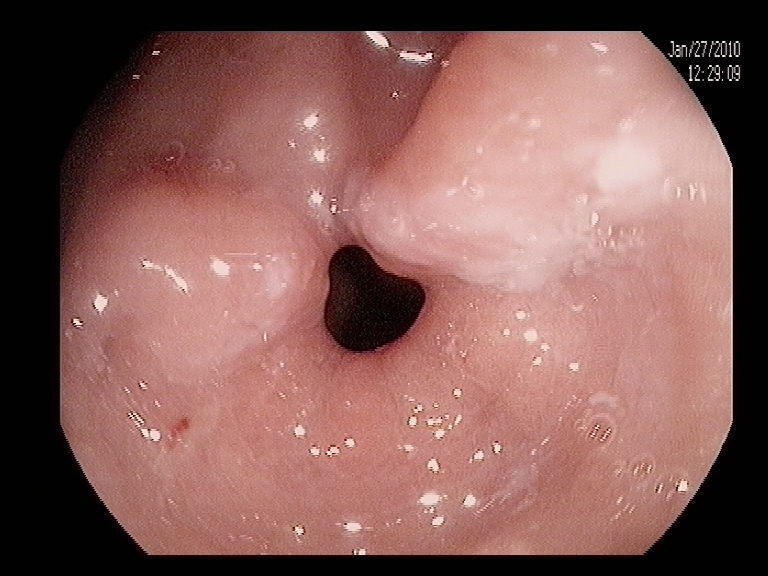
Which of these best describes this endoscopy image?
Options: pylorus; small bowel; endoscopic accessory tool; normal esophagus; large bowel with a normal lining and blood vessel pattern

pylorus